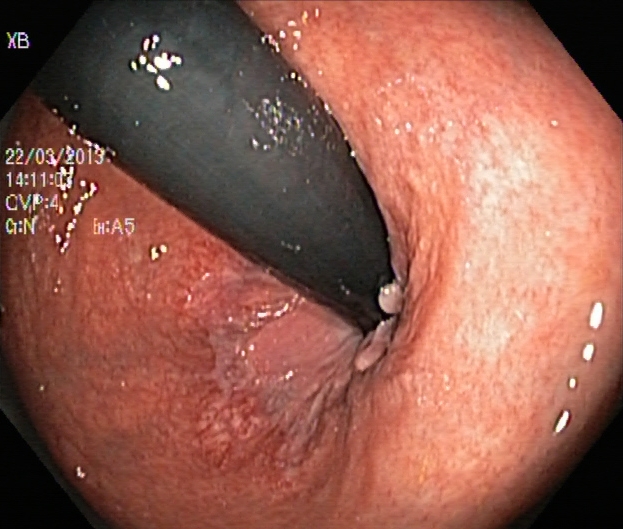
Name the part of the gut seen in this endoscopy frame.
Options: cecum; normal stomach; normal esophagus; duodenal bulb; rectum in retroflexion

rectum in retroflexion